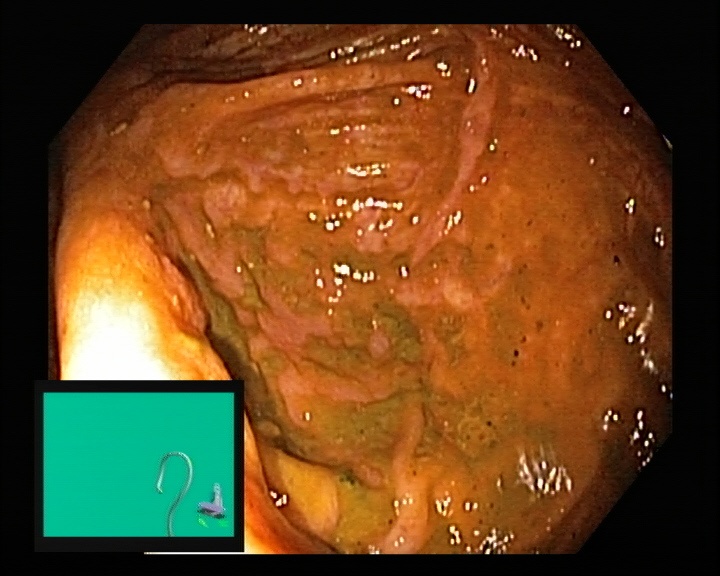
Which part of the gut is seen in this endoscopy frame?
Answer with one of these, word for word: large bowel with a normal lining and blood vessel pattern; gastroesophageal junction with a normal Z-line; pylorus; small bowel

large bowel with a normal lining and blood vessel pattern